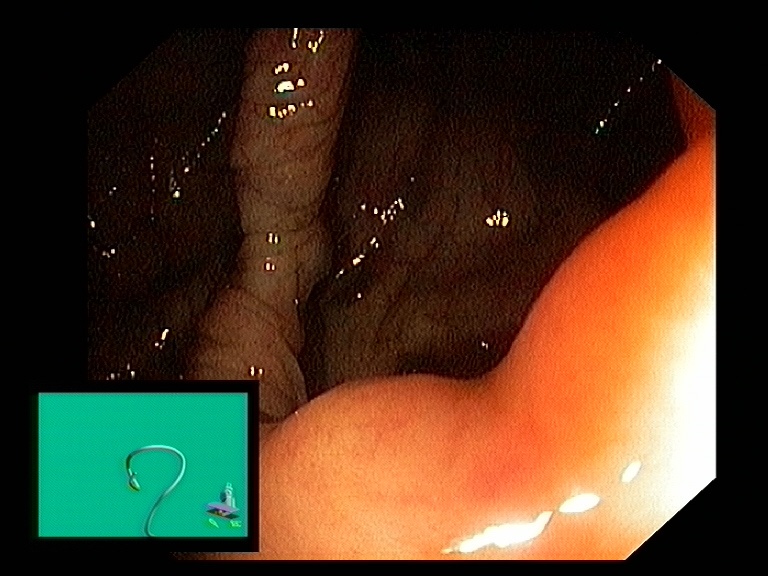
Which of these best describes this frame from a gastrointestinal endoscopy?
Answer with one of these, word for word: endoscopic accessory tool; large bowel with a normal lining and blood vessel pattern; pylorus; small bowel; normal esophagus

large bowel with a normal lining and blood vessel pattern